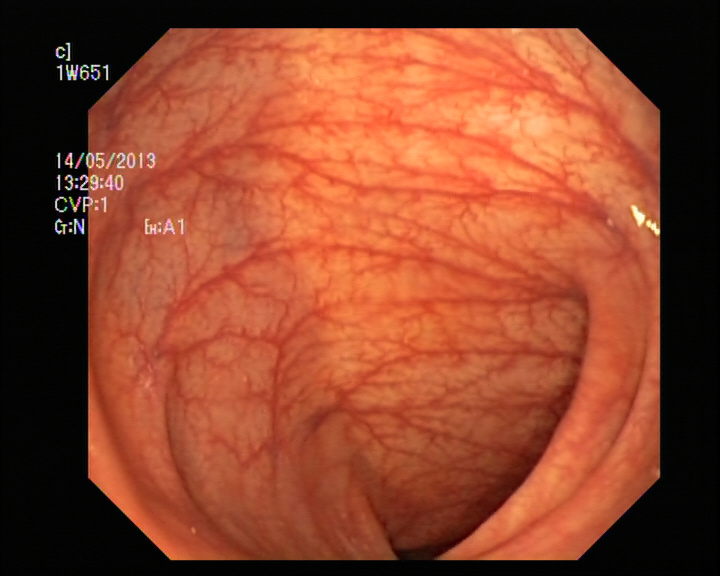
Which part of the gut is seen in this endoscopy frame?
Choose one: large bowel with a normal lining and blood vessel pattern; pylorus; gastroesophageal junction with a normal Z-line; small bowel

large bowel with a normal lining and blood vessel pattern